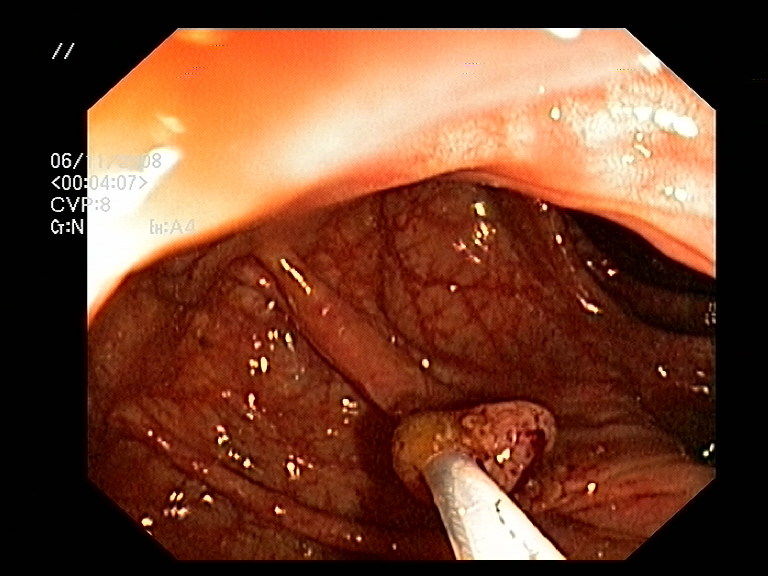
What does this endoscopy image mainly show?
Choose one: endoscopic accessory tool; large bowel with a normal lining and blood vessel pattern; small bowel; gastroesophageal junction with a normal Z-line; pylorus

endoscopic accessory tool